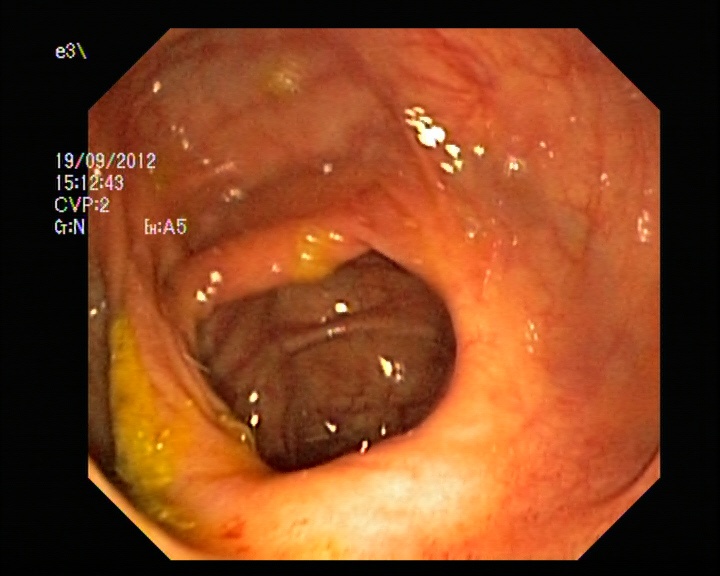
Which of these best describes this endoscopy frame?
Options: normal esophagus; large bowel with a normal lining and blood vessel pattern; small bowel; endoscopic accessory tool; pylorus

large bowel with a normal lining and blood vessel pattern